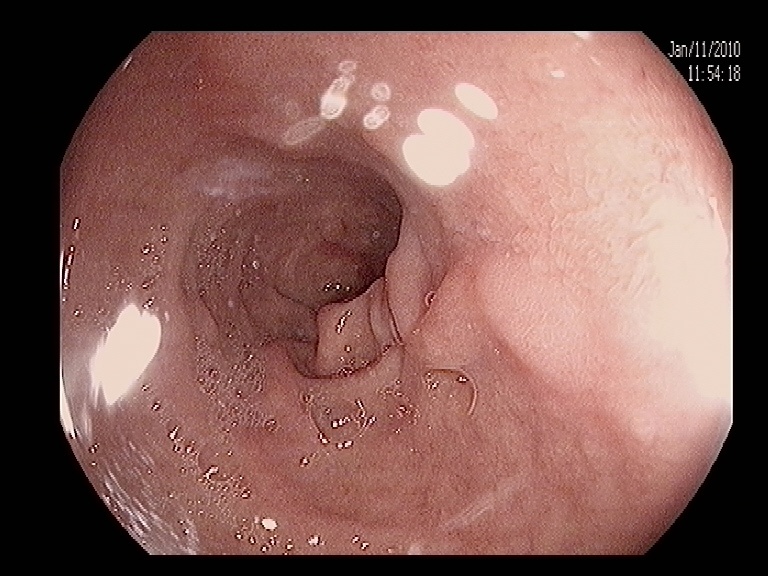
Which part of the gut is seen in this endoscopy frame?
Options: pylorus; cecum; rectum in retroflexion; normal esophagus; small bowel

small bowel